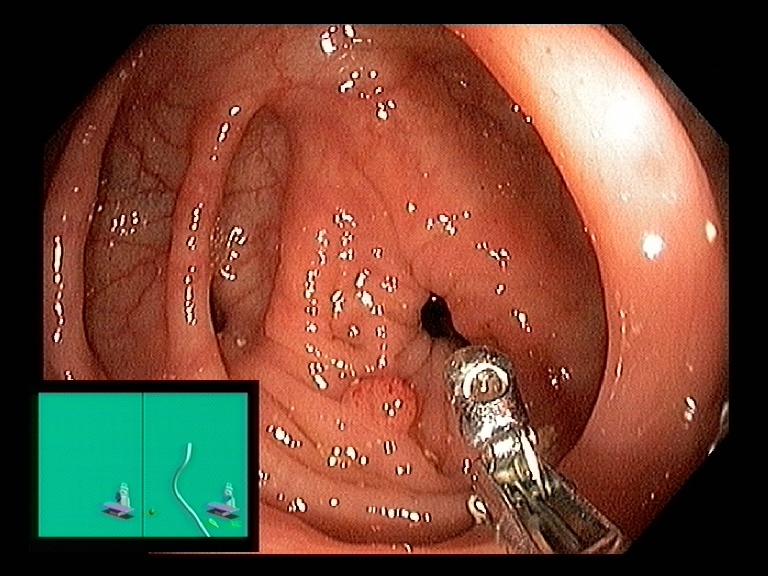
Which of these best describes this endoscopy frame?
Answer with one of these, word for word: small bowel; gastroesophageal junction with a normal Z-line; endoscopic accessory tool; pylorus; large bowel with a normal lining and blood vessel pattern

endoscopic accessory tool